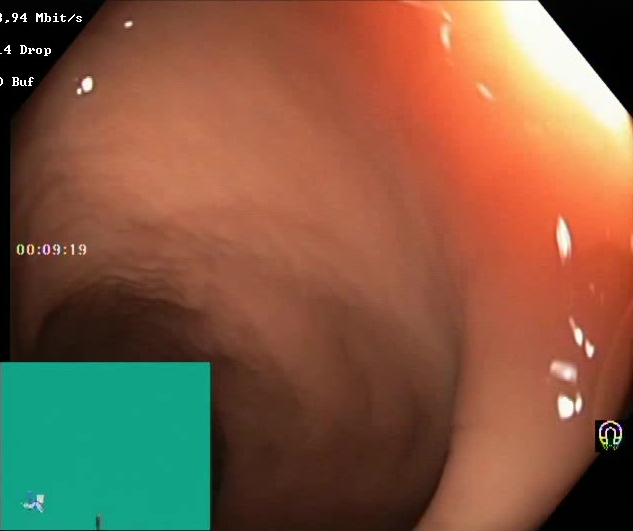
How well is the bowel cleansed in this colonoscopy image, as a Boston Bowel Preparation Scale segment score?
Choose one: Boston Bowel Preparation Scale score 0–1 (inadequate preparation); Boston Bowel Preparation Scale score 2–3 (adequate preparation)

Boston Bowel Preparation Scale score 2–3 (adequate preparation)